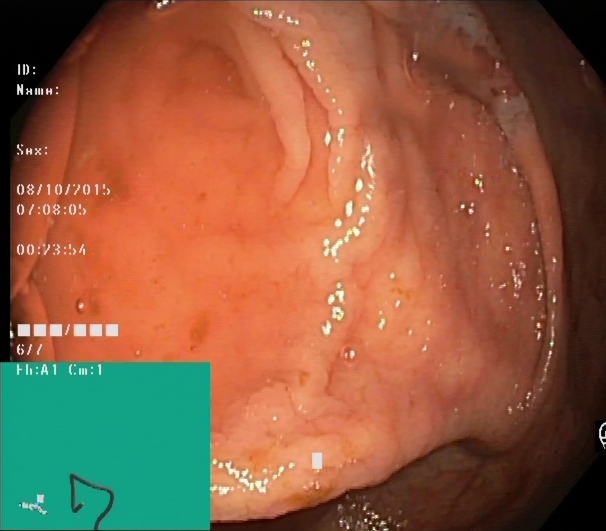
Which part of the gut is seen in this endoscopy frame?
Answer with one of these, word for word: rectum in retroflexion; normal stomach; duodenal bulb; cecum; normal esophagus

cecum